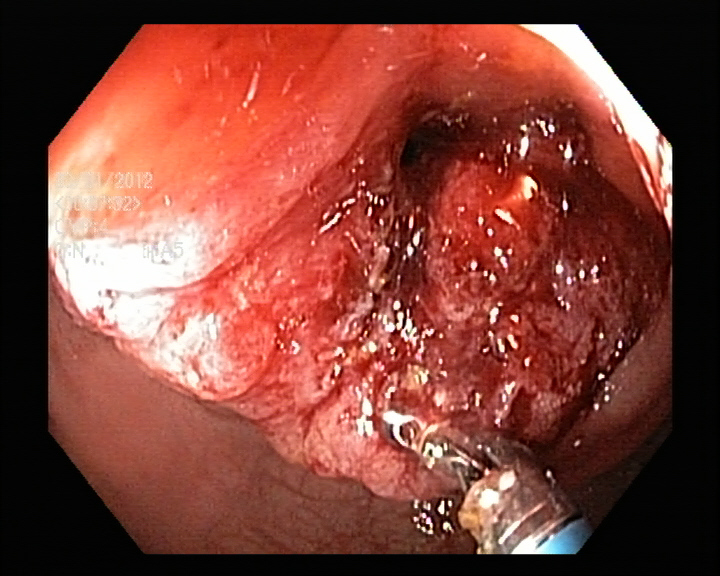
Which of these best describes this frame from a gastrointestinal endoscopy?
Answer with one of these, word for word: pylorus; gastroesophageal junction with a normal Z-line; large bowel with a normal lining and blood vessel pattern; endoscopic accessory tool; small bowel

endoscopic accessory tool